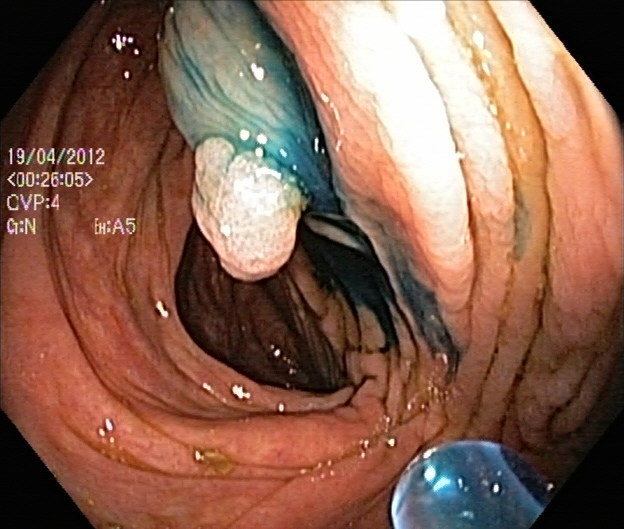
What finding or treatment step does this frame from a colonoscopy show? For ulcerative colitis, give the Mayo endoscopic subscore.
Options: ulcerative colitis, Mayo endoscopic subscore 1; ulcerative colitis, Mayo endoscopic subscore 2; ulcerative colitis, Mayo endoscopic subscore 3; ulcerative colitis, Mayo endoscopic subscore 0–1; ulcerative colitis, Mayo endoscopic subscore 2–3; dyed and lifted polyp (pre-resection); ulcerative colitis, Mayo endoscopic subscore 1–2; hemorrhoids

dyed and lifted polyp (pre-resection)